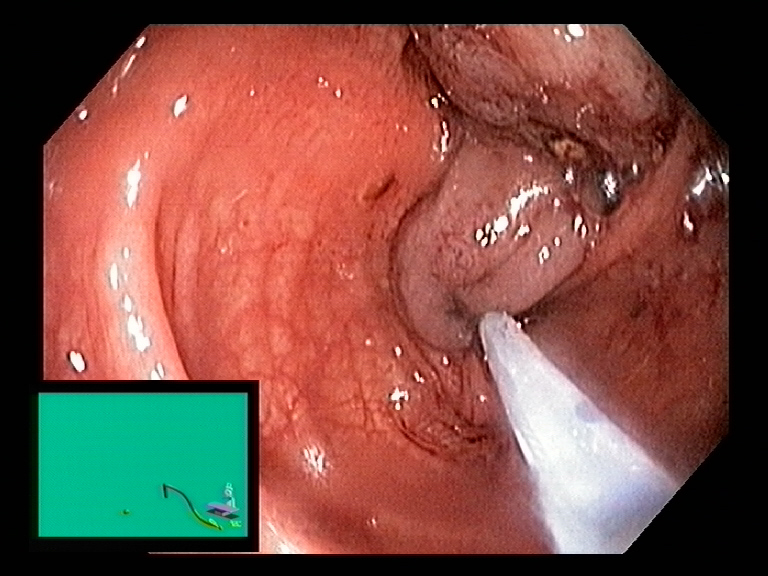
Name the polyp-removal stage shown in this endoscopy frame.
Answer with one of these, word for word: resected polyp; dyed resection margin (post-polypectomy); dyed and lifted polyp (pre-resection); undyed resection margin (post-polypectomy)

resected polyp